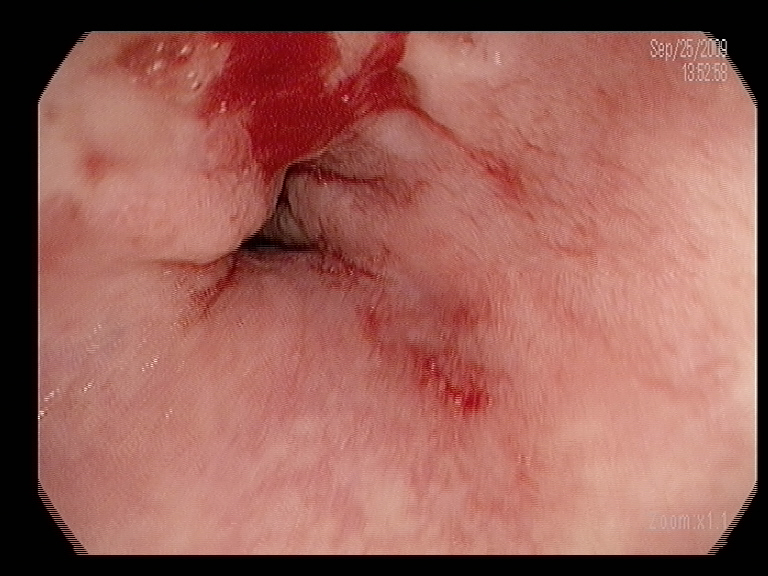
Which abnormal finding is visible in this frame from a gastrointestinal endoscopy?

blood in the lumen